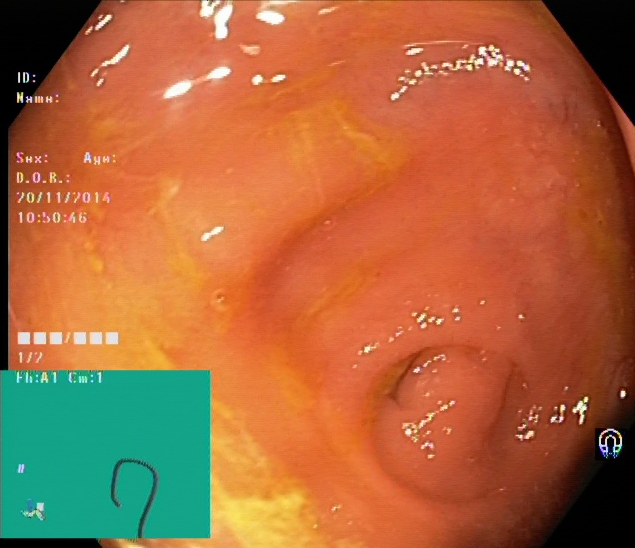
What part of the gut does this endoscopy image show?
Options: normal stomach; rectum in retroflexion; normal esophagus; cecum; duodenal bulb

cecum